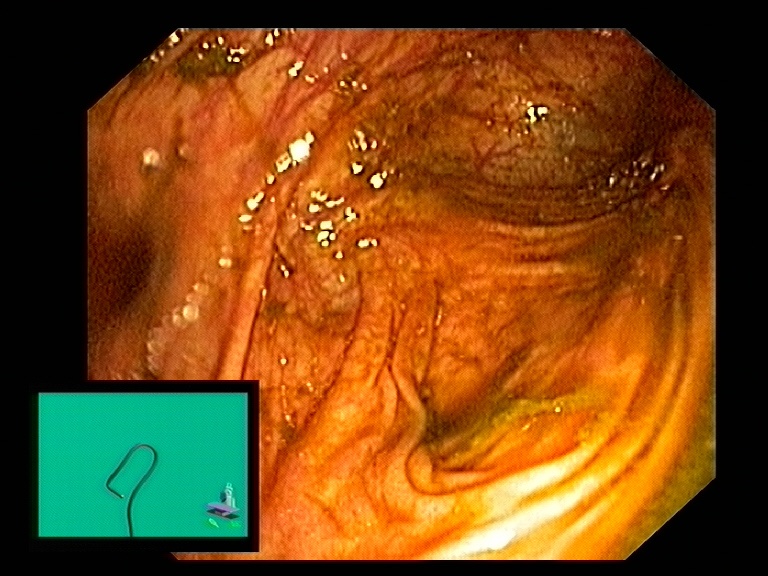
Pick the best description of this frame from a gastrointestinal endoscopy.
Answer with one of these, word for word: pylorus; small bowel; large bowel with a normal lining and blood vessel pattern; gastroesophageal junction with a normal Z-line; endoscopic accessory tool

large bowel with a normal lining and blood vessel pattern